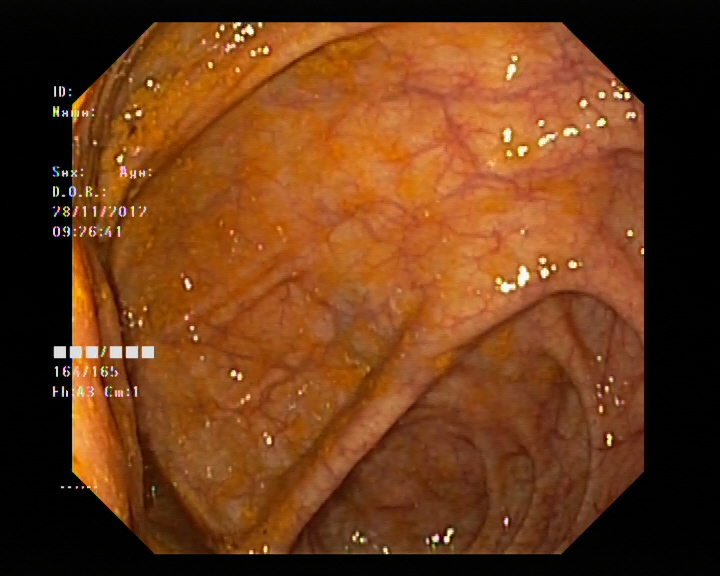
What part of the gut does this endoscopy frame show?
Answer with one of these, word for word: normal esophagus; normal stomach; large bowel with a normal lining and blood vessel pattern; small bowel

large bowel with a normal lining and blood vessel pattern